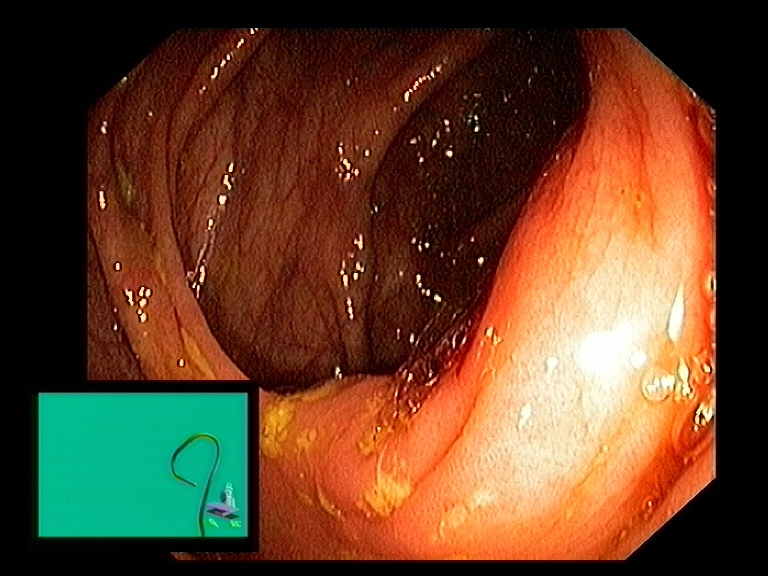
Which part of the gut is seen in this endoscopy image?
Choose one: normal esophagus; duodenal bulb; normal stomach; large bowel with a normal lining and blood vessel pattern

large bowel with a normal lining and blood vessel pattern